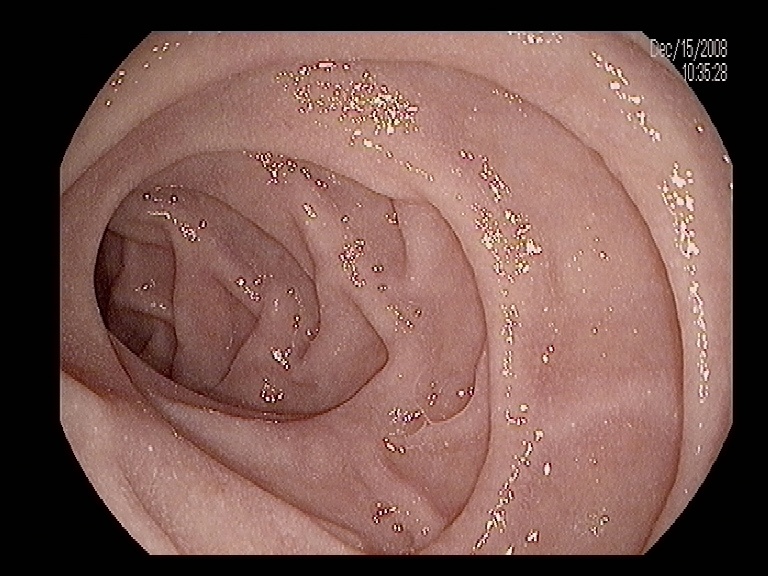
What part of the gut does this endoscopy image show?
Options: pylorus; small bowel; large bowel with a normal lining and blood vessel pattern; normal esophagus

small bowel